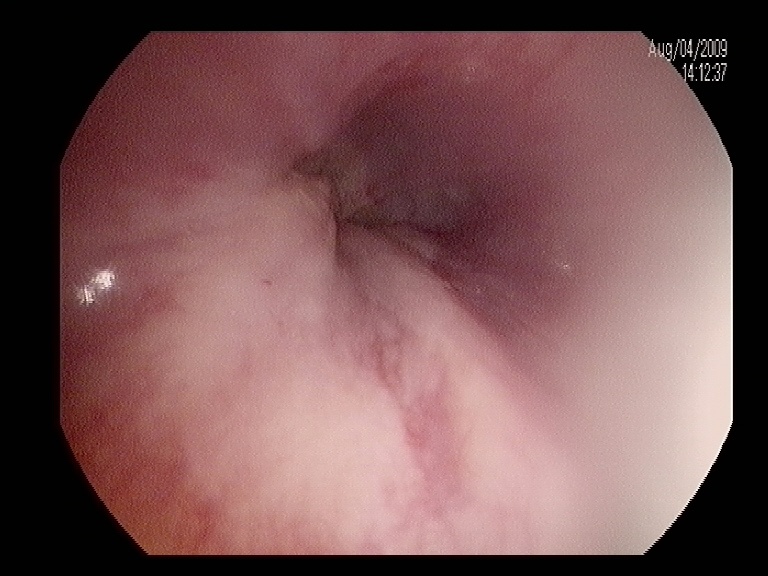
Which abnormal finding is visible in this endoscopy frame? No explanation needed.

esophagitis